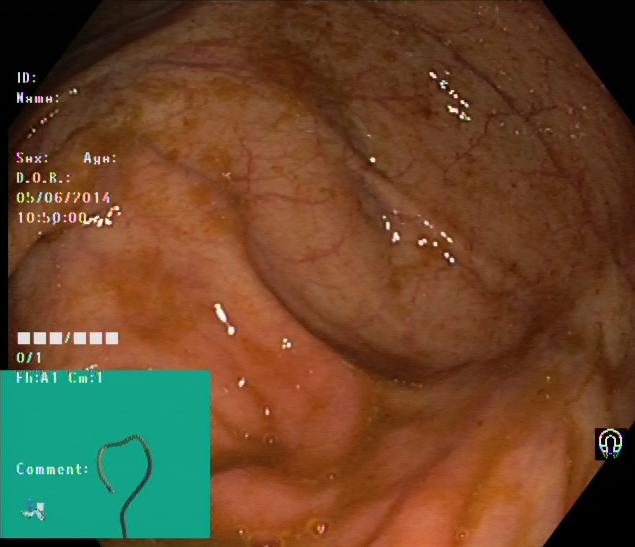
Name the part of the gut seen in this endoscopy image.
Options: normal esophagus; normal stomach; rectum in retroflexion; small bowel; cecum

cecum